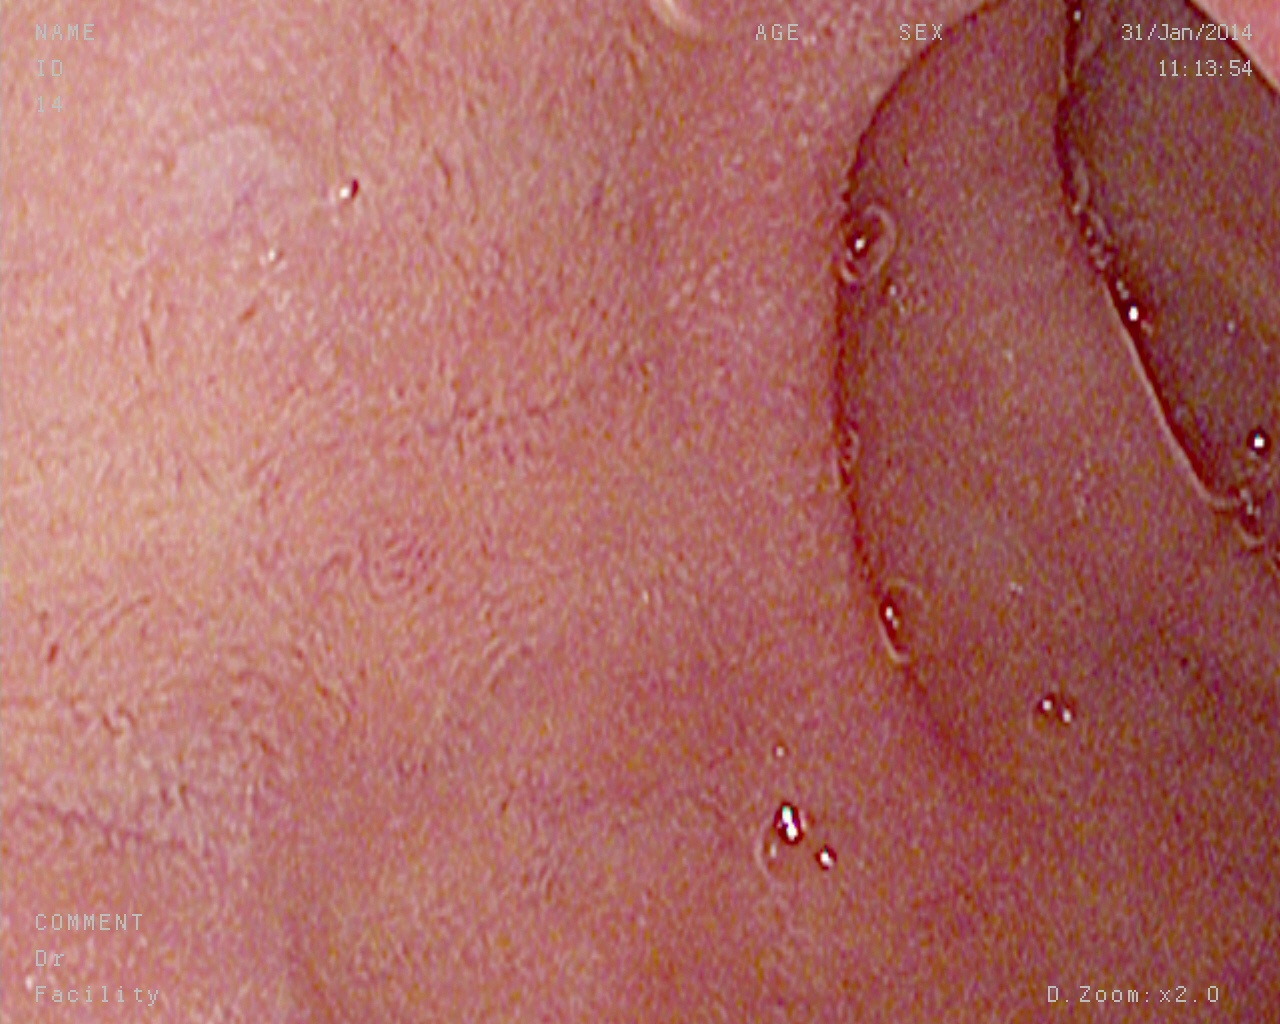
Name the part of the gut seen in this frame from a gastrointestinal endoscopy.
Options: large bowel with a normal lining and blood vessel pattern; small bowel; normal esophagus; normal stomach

small bowel